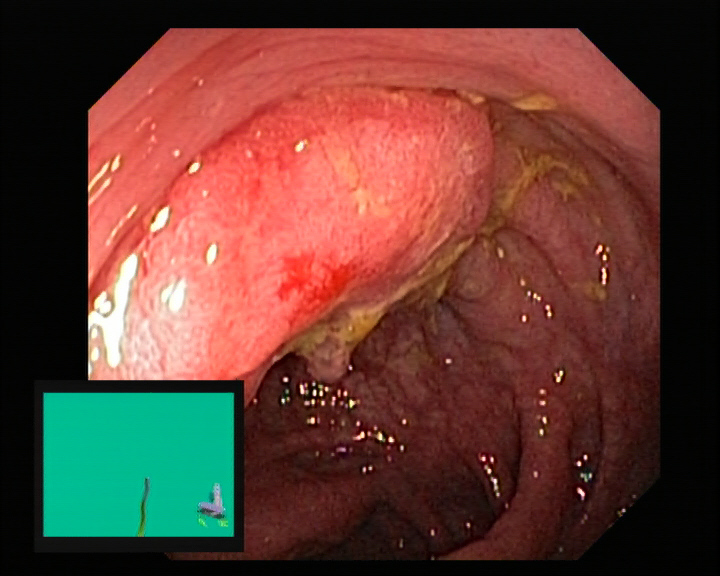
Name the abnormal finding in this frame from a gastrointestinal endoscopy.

colorectal cancer